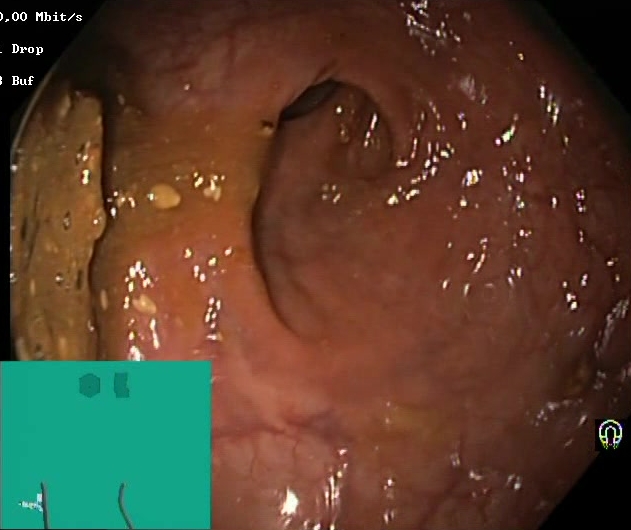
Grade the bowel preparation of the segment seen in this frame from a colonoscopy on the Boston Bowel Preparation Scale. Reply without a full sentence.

Boston Bowel Preparation Scale score 0–1 (inadequate preparation)